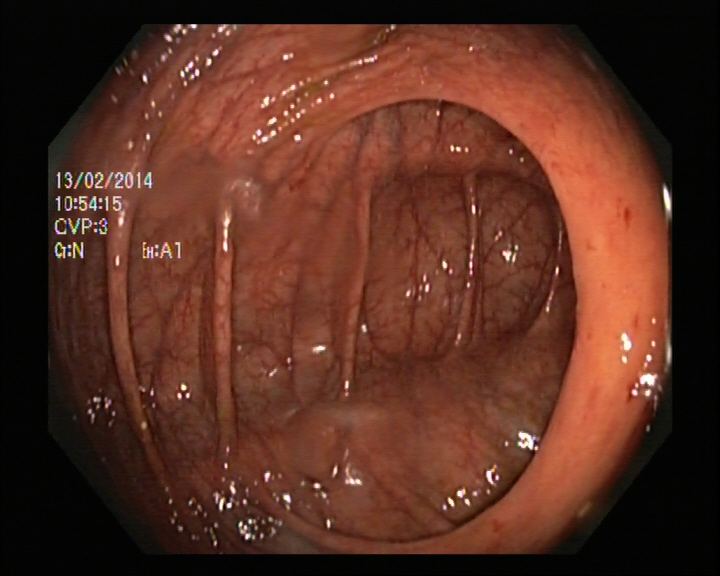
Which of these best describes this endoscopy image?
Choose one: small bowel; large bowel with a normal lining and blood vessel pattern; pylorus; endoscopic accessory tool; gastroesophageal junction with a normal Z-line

large bowel with a normal lining and blood vessel pattern